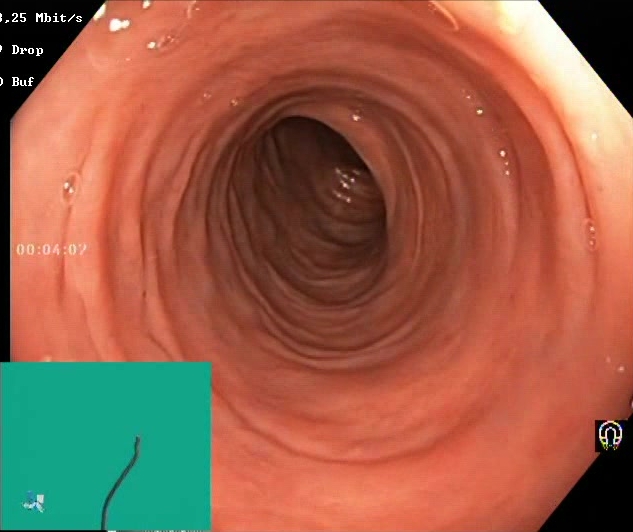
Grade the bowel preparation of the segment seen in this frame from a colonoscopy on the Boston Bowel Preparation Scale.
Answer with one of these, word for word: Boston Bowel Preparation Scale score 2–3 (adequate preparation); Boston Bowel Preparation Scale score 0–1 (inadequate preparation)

Boston Bowel Preparation Scale score 2–3 (adequate preparation)